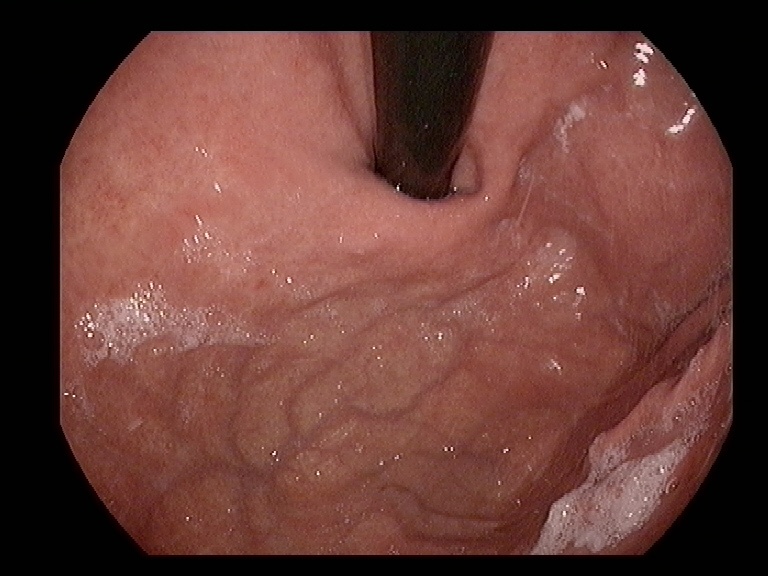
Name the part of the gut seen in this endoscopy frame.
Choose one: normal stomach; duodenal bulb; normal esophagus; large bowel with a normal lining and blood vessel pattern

normal stomach